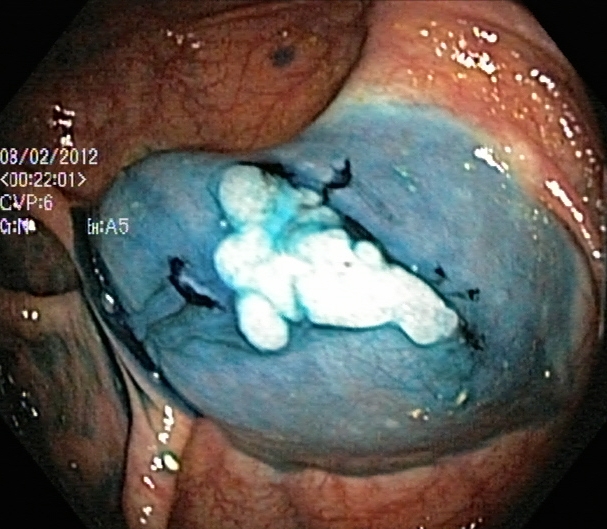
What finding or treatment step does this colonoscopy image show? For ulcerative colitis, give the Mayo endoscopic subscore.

dyed and lifted polyp (pre-resection)